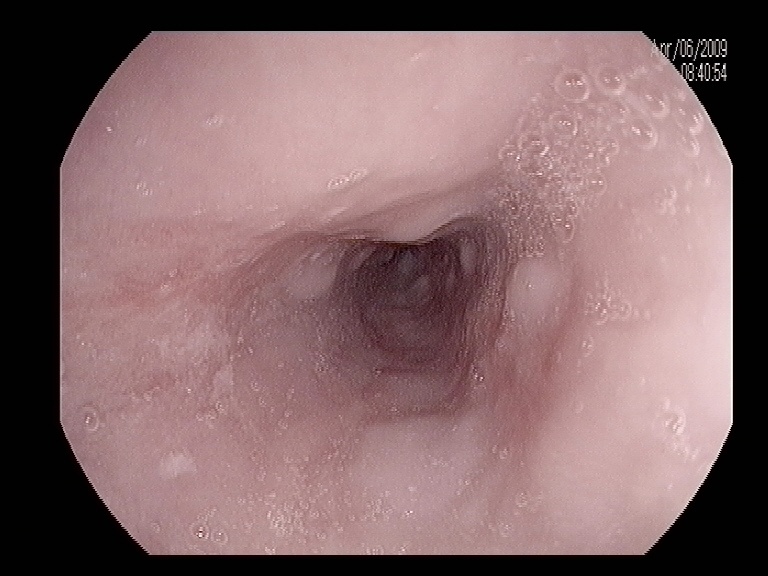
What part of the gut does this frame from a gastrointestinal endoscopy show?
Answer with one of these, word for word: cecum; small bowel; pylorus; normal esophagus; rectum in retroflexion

normal esophagus